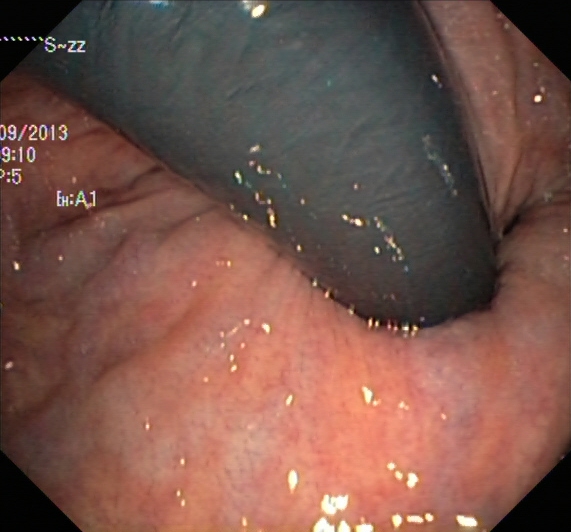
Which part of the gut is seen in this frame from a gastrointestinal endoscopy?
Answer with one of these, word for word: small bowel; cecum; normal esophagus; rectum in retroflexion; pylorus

rectum in retroflexion